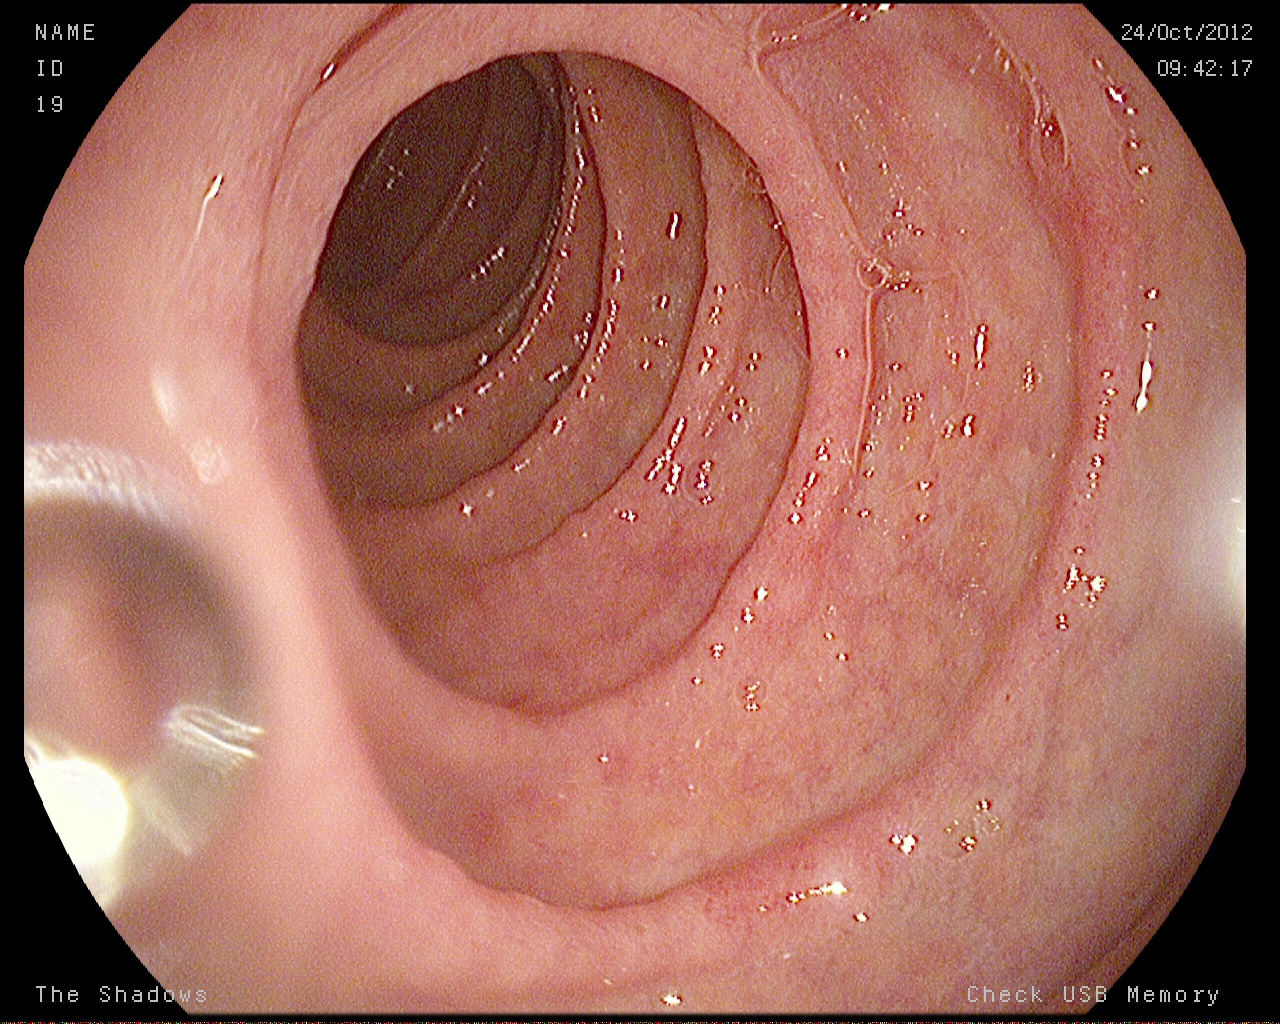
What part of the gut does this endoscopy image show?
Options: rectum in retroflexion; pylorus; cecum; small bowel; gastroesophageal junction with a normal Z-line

small bowel